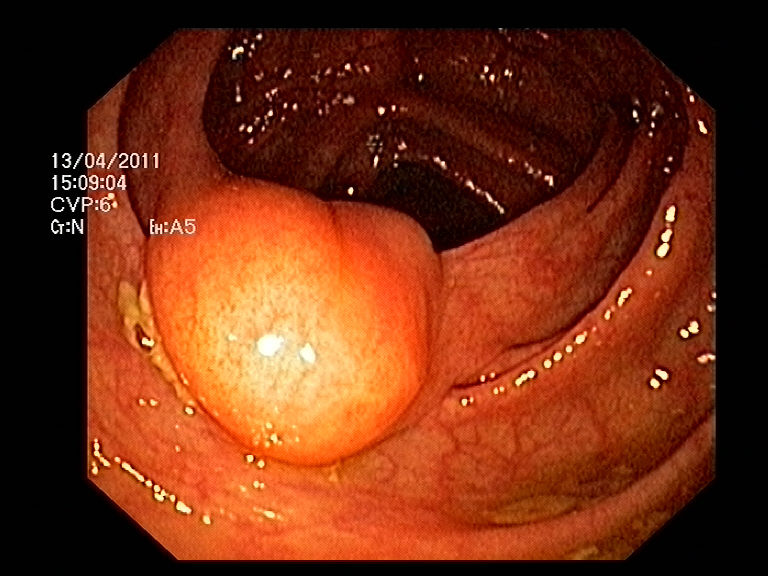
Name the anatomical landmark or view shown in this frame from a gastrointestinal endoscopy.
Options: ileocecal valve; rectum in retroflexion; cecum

ileocecal valve